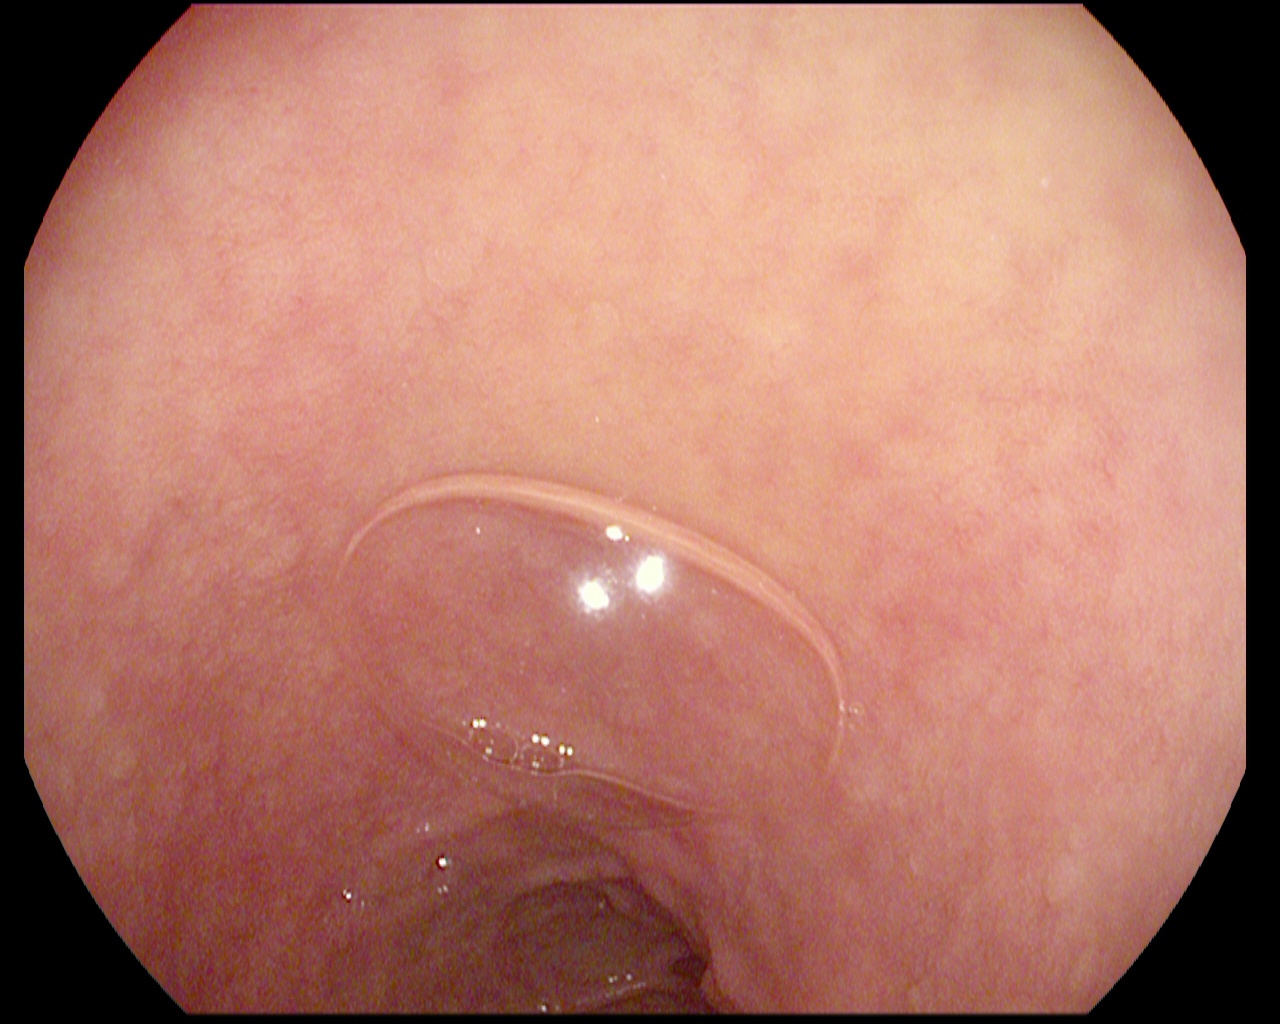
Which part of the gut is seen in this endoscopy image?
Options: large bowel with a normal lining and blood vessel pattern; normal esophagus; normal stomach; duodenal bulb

duodenal bulb